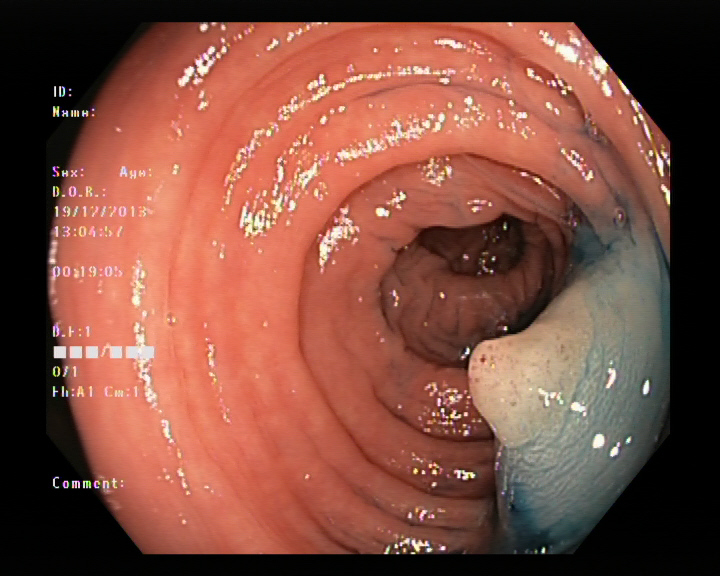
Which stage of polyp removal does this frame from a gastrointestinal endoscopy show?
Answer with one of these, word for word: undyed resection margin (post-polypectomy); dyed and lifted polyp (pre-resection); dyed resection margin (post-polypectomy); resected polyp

dyed and lifted polyp (pre-resection)